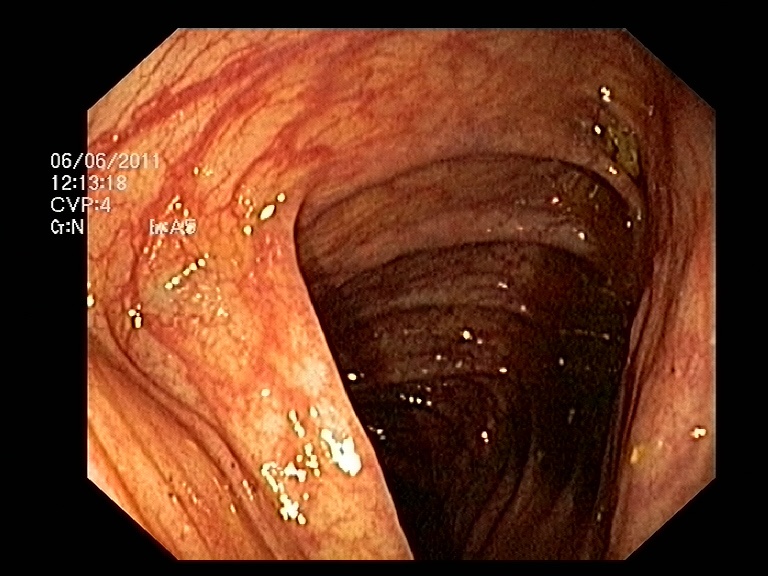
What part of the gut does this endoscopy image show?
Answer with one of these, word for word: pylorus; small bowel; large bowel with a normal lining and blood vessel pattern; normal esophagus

large bowel with a normal lining and blood vessel pattern